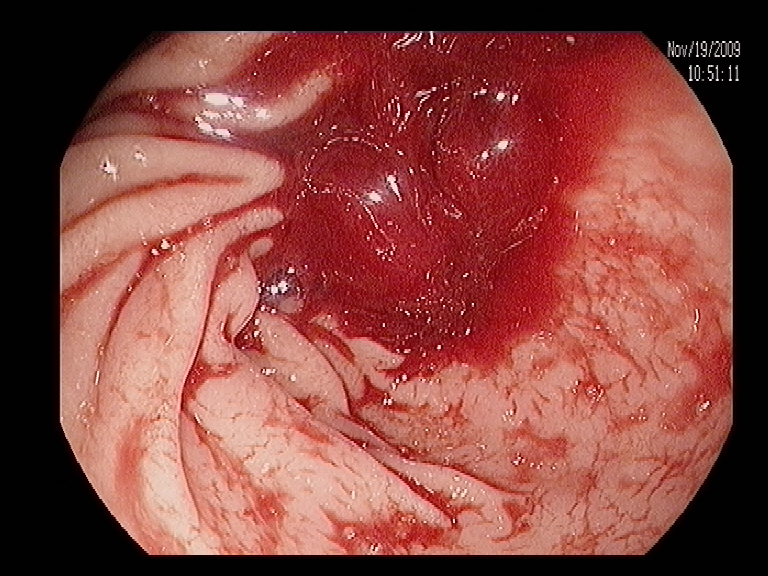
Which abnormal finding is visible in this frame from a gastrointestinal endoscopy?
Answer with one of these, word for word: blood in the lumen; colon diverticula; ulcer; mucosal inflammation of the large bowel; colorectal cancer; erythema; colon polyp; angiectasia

blood in the lumen